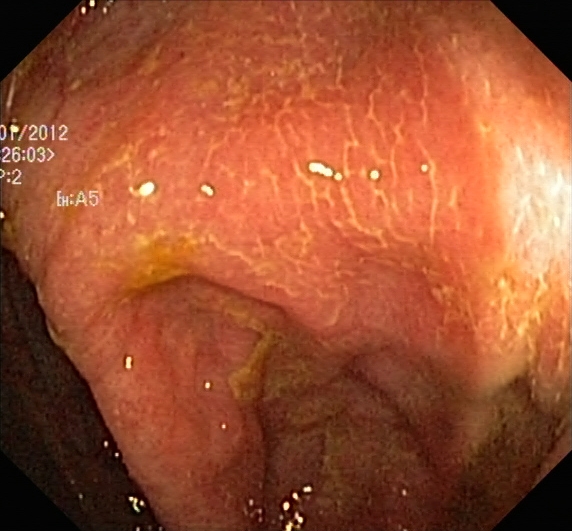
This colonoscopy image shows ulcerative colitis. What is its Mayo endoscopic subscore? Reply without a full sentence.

ulcerative colitis, Mayo endoscopic subscore 2